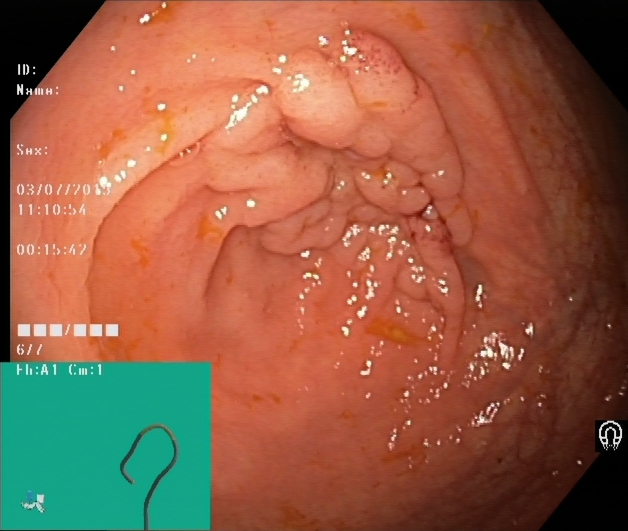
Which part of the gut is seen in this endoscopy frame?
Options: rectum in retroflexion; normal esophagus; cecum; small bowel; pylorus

cecum